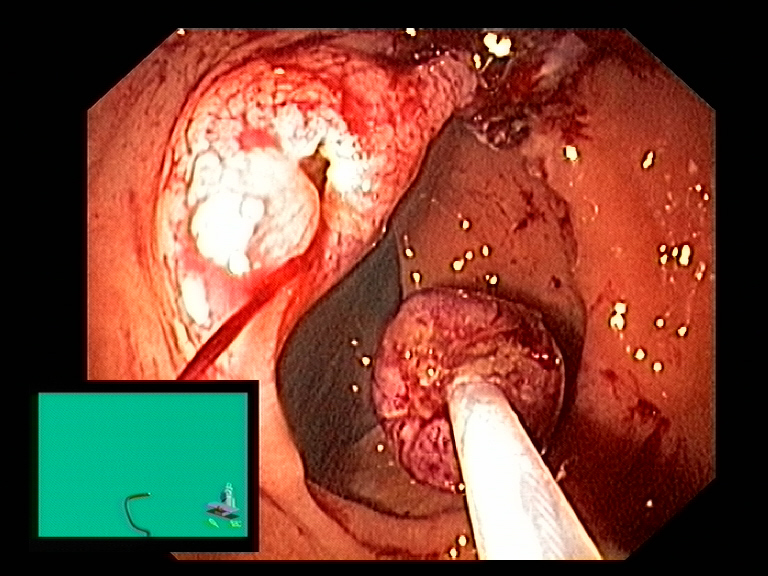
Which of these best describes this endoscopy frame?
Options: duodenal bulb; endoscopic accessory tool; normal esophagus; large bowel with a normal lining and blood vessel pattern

endoscopic accessory tool